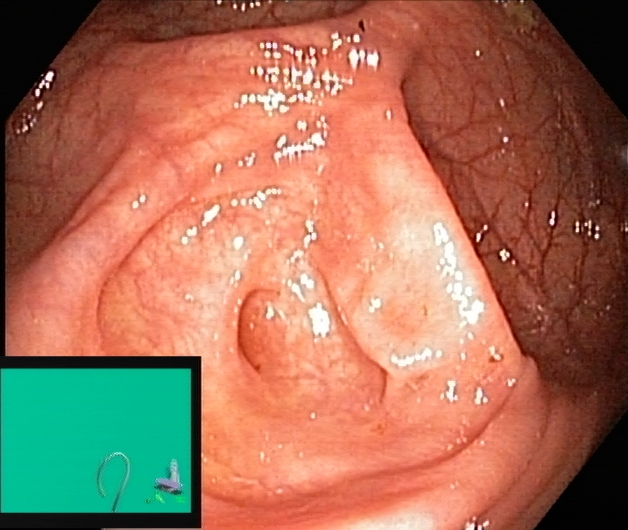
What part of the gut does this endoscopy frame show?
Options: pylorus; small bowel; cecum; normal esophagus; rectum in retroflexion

cecum